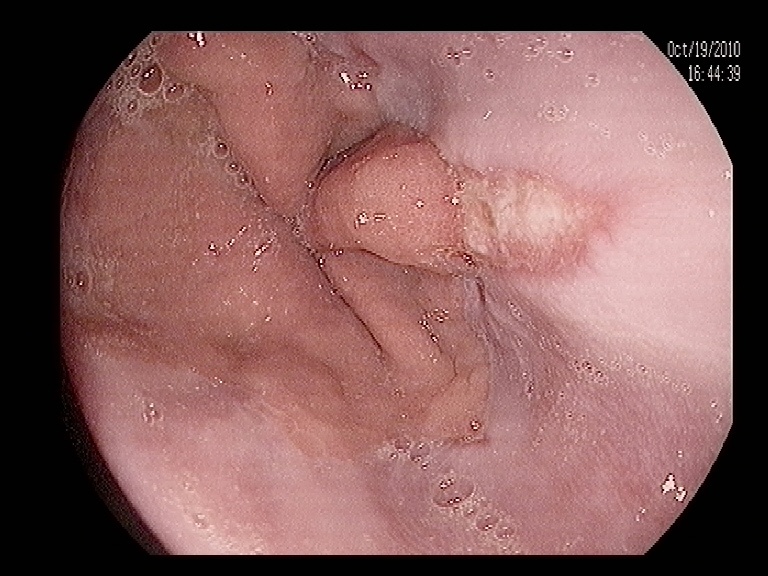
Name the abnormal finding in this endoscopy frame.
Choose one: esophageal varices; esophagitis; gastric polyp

esophagitis